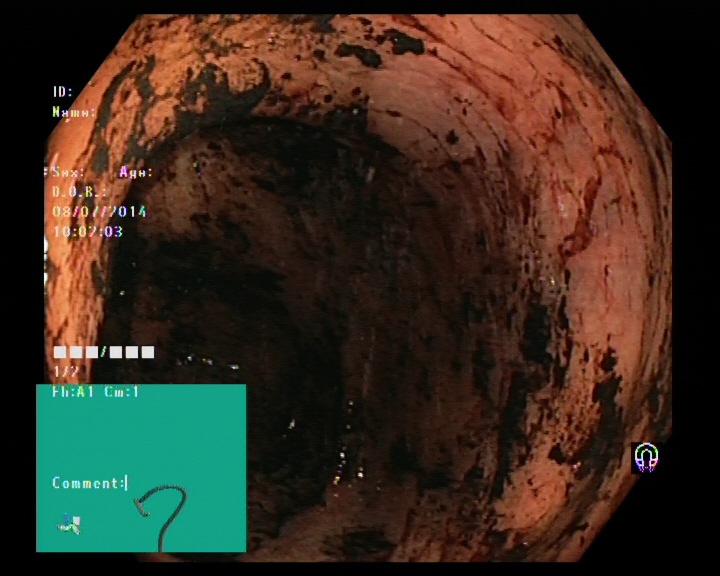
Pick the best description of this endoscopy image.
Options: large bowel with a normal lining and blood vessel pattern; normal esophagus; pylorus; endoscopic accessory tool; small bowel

large bowel with a normal lining and blood vessel pattern